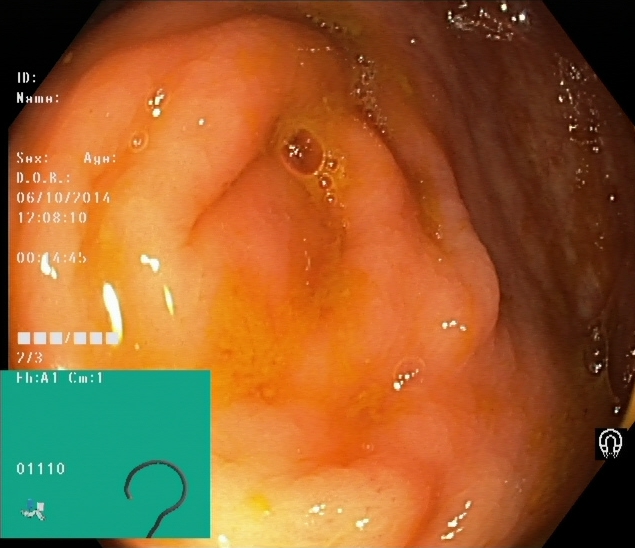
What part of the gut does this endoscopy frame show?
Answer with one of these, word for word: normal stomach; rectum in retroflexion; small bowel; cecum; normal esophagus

cecum